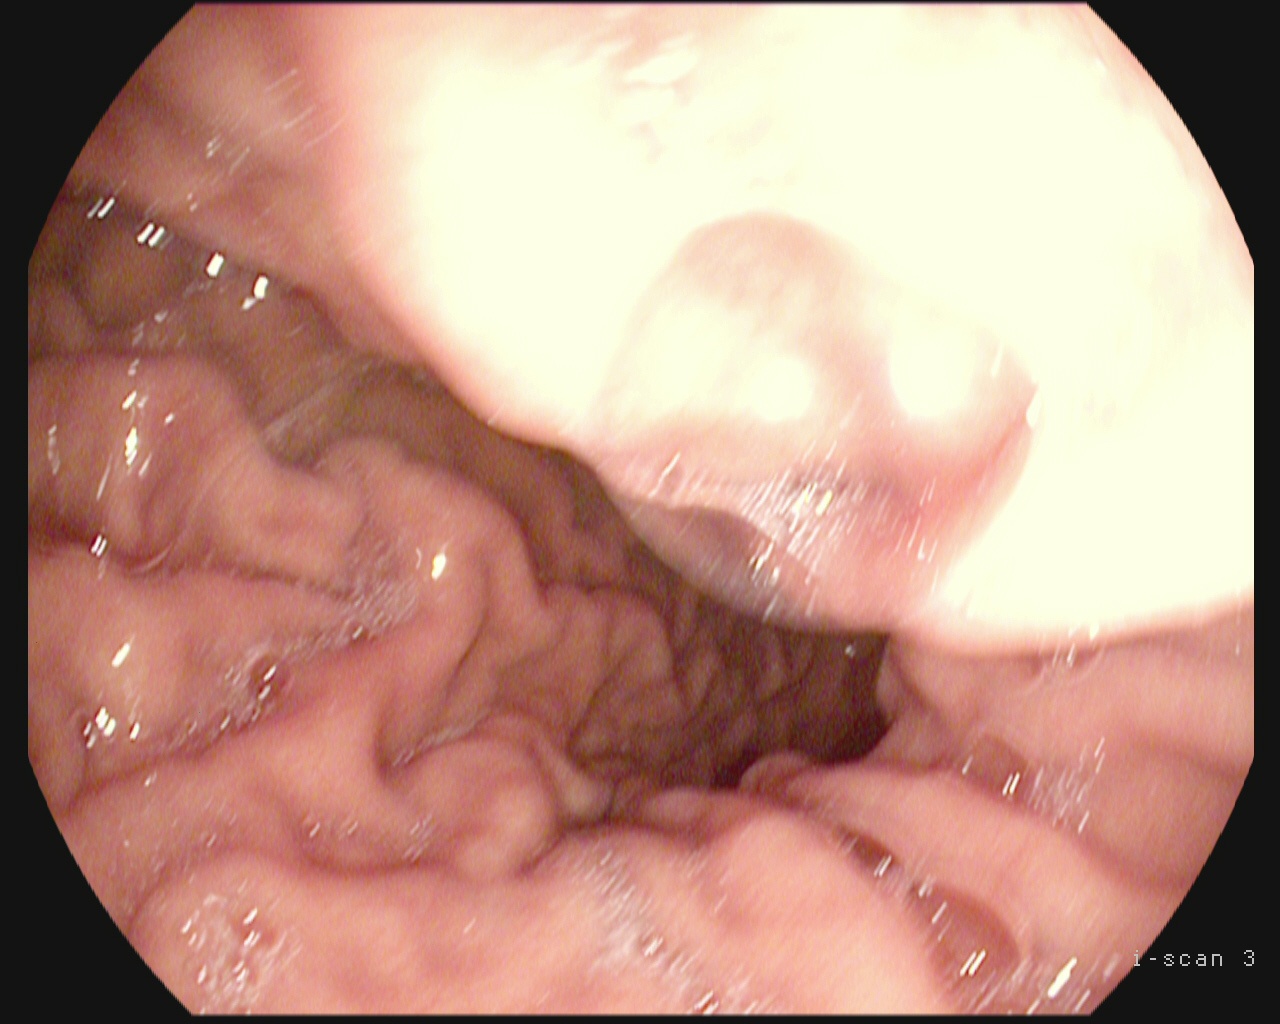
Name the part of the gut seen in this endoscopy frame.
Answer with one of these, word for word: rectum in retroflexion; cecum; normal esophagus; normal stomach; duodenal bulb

normal stomach